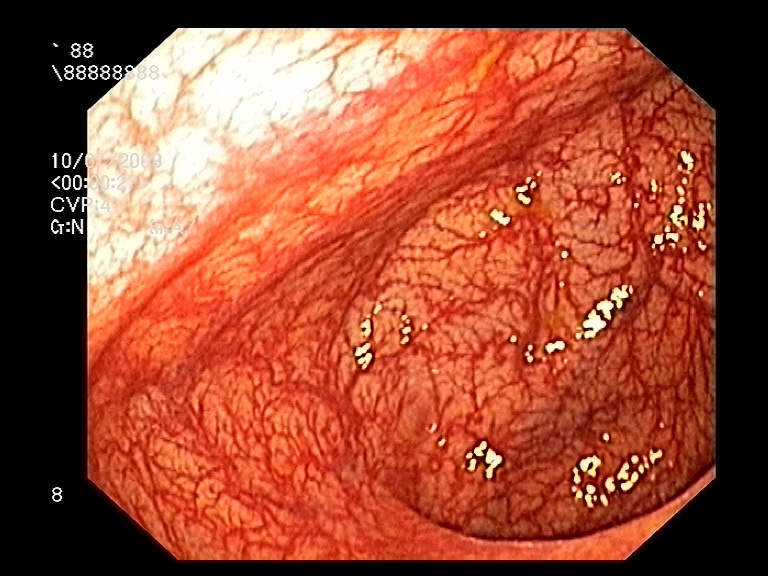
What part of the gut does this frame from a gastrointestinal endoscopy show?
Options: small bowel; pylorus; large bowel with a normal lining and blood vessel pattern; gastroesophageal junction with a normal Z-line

large bowel with a normal lining and blood vessel pattern